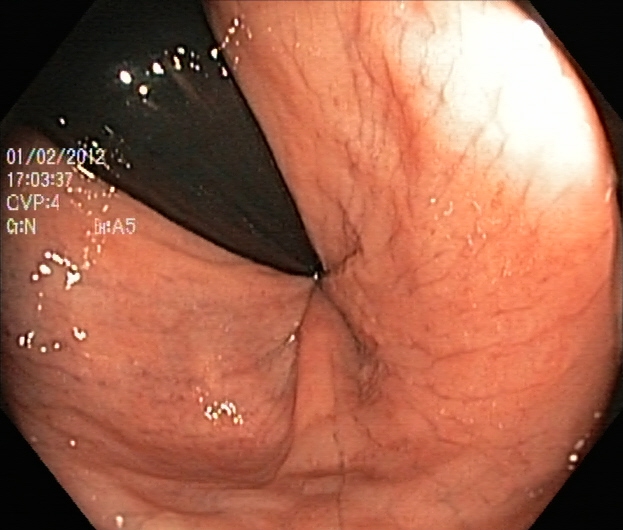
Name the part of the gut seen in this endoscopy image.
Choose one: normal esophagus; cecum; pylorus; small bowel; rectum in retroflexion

rectum in retroflexion